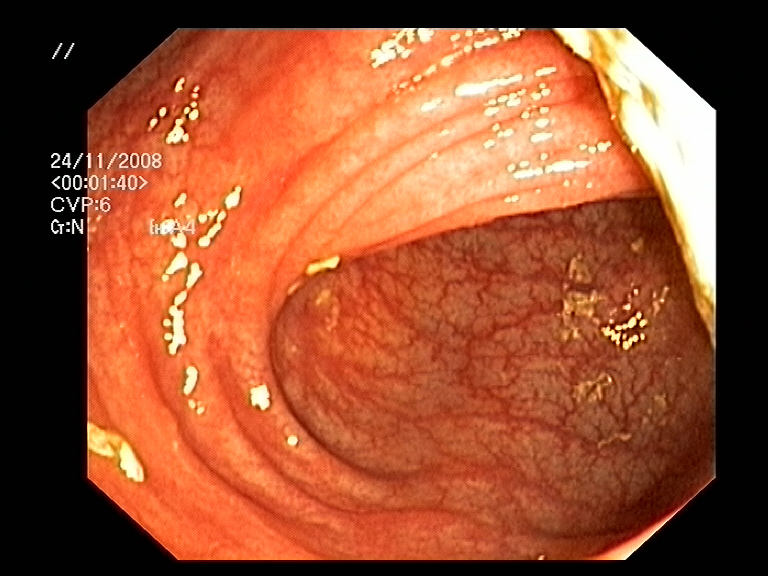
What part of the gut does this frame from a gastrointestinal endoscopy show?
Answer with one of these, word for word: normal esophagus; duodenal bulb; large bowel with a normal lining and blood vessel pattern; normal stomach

large bowel with a normal lining and blood vessel pattern